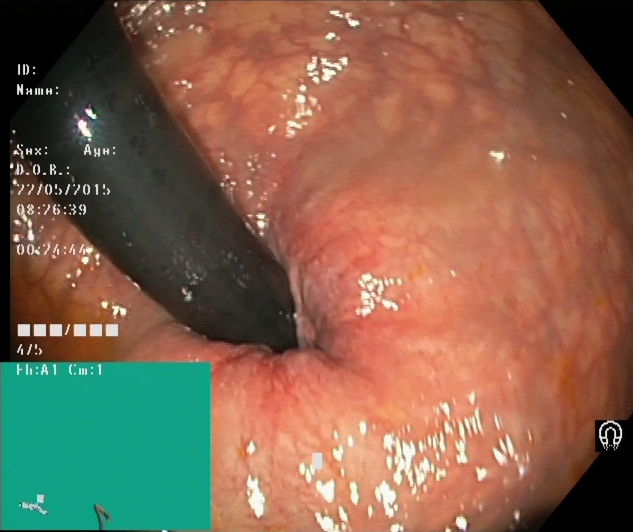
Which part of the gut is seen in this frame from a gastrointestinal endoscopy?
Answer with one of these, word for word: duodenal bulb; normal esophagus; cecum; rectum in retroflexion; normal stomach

rectum in retroflexion